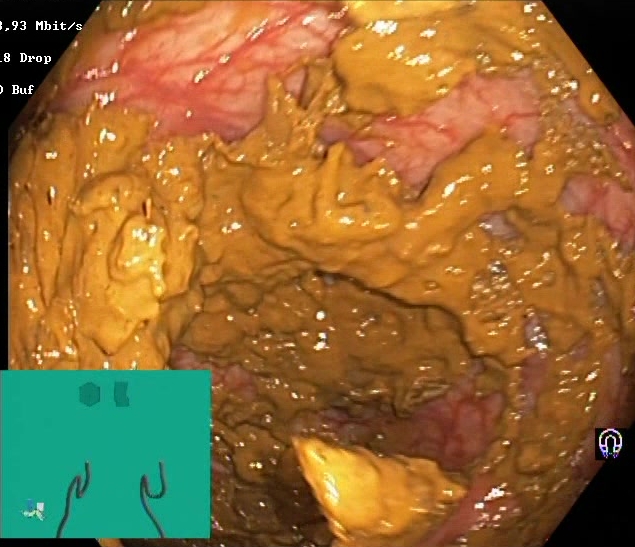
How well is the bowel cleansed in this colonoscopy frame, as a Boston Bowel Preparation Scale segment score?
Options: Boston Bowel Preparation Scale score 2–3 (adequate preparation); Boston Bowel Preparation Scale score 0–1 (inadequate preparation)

Boston Bowel Preparation Scale score 0–1 (inadequate preparation)